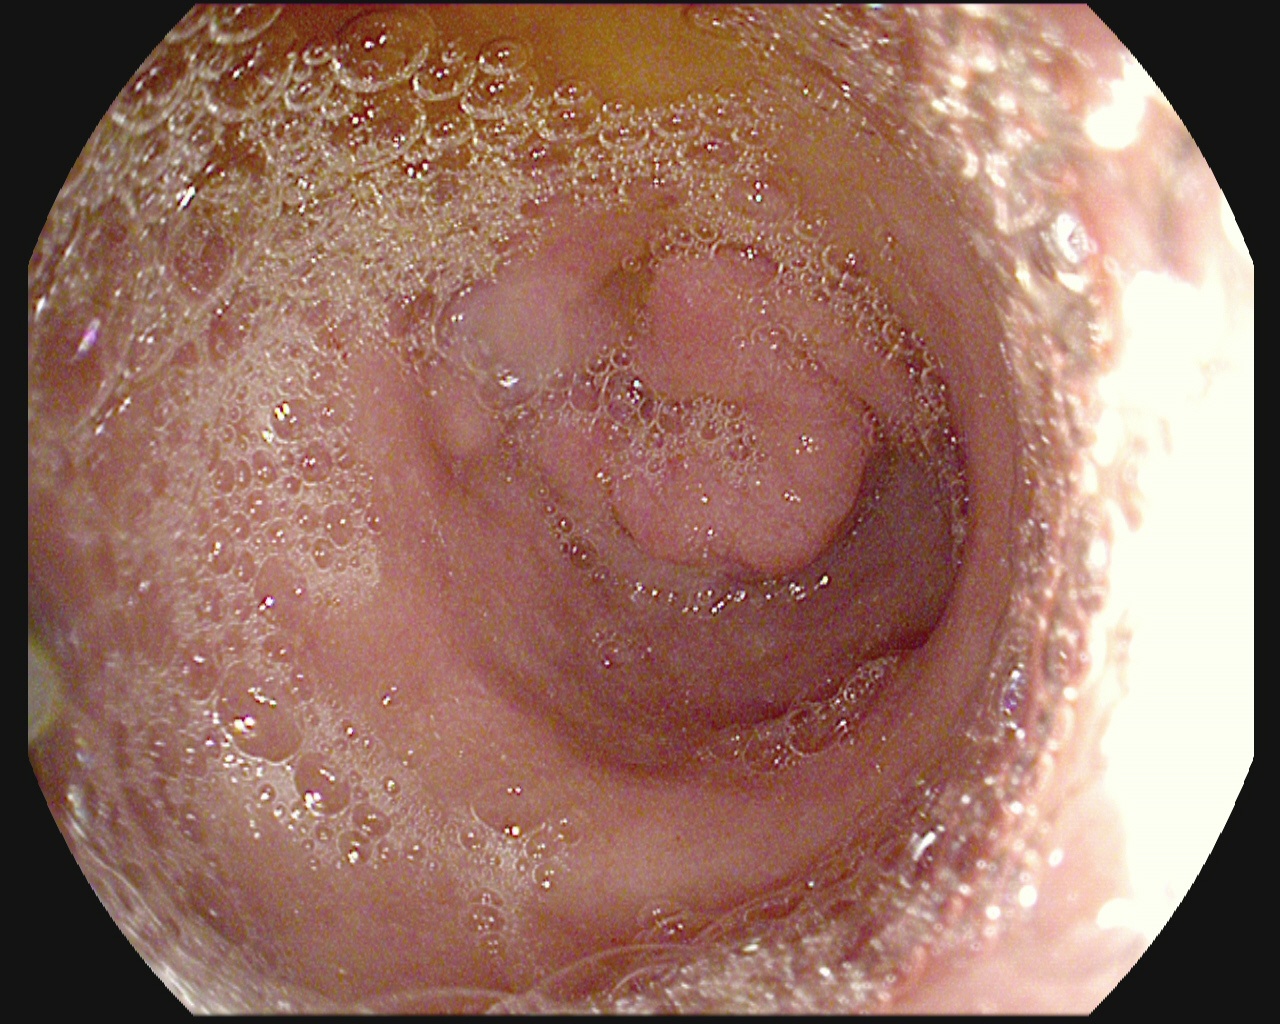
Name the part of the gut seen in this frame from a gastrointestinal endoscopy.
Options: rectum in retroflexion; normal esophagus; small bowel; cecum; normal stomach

normal stomach